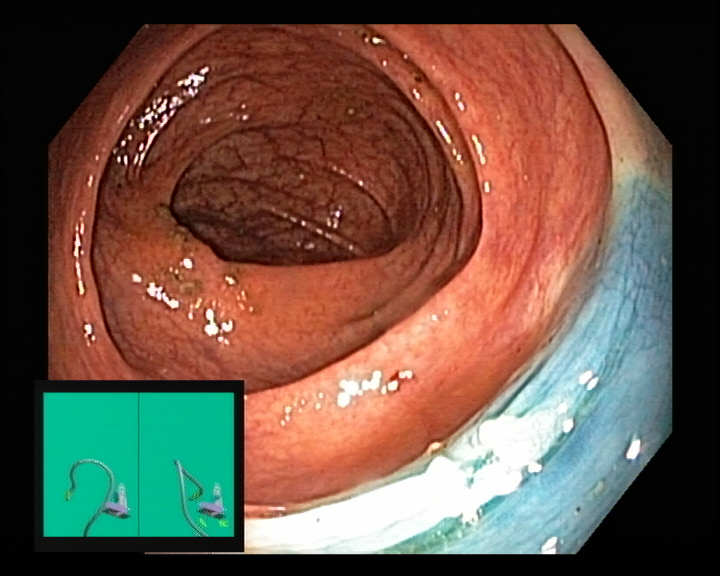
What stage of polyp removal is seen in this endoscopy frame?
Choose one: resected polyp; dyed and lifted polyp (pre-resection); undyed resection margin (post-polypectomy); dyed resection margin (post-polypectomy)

dyed resection margin (post-polypectomy)